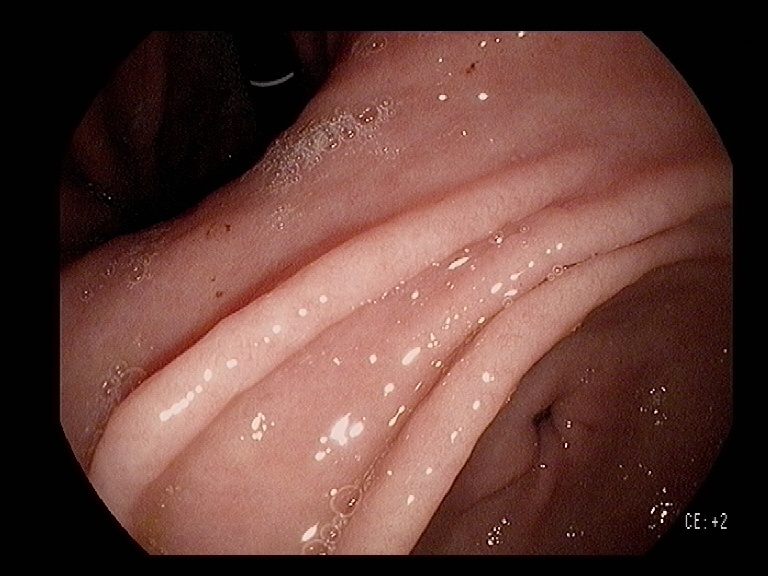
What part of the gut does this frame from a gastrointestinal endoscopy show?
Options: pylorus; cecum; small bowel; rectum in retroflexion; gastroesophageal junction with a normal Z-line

pylorus